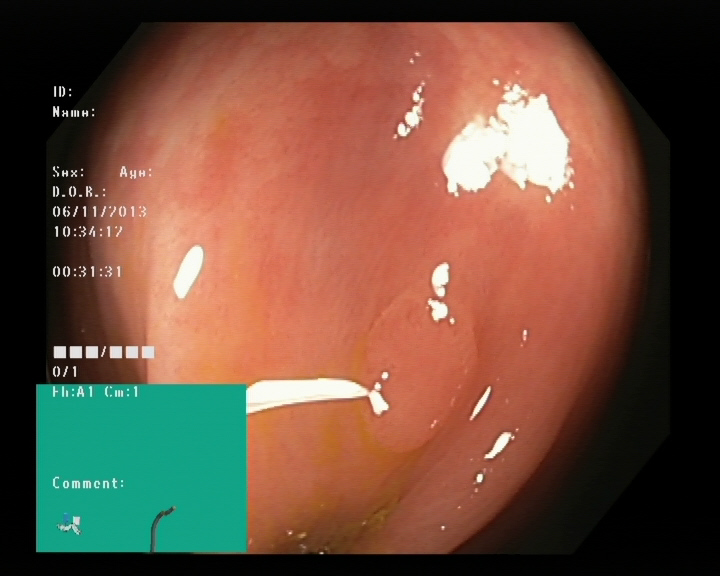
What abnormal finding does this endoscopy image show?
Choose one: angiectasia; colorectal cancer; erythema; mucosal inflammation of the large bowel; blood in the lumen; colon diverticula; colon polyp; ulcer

colon polyp